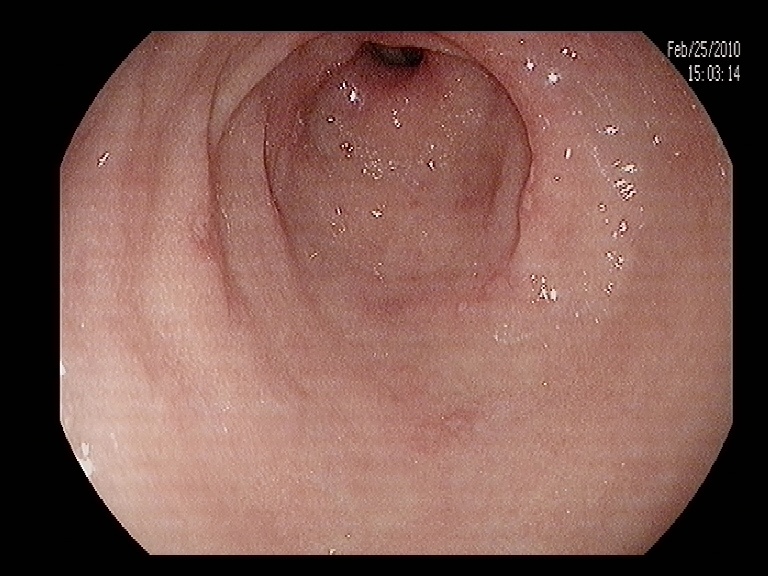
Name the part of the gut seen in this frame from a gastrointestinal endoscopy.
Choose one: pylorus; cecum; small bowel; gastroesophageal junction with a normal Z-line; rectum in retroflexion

pylorus